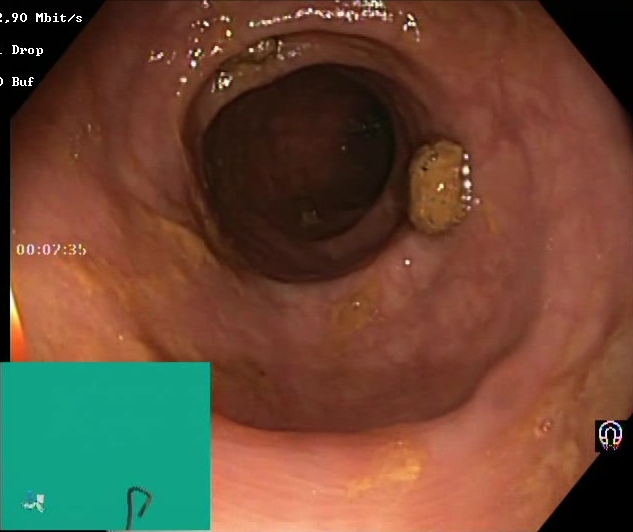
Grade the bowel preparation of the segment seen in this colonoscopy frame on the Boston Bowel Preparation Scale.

Boston Bowel Preparation Scale score 2–3 (adequate preparation)